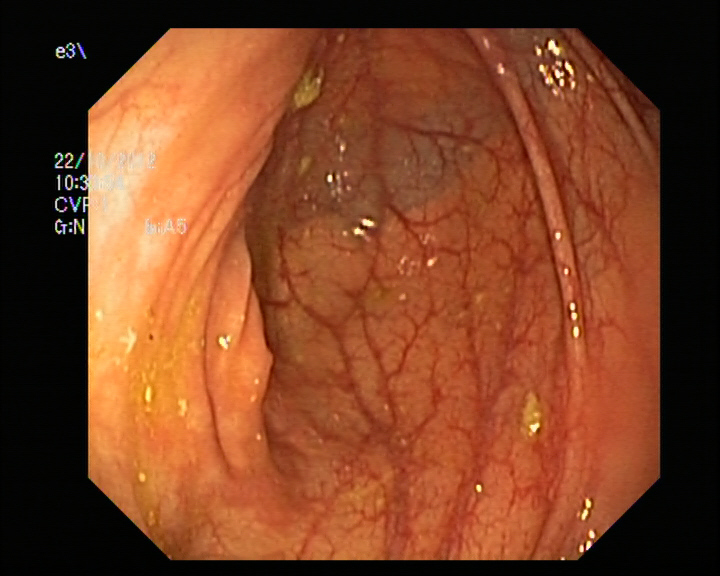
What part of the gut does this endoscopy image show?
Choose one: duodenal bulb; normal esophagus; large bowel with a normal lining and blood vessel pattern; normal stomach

large bowel with a normal lining and blood vessel pattern